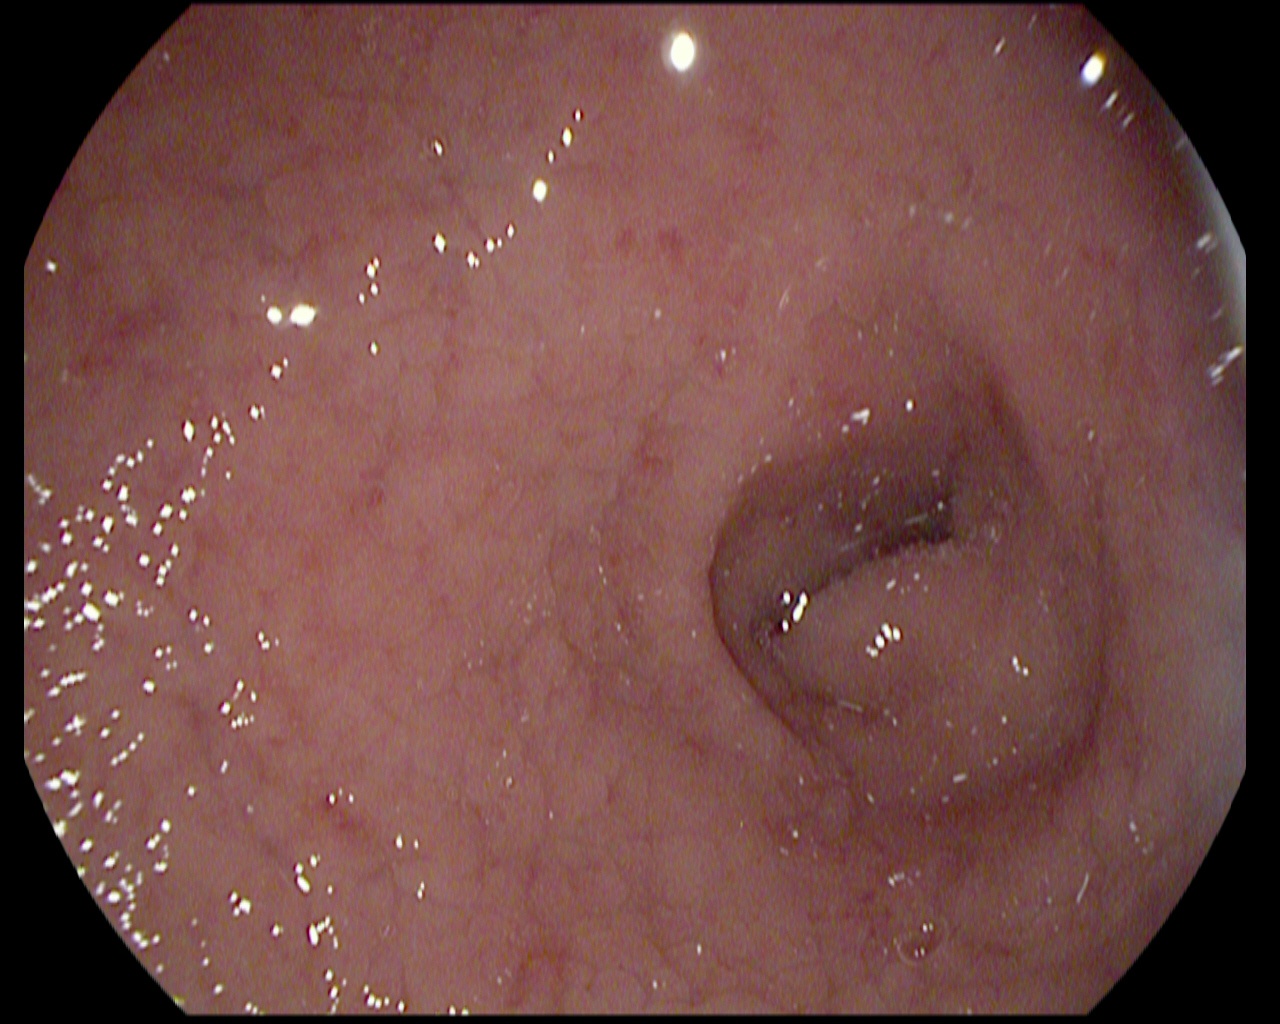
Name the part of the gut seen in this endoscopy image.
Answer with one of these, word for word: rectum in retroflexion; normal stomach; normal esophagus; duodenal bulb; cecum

duodenal bulb